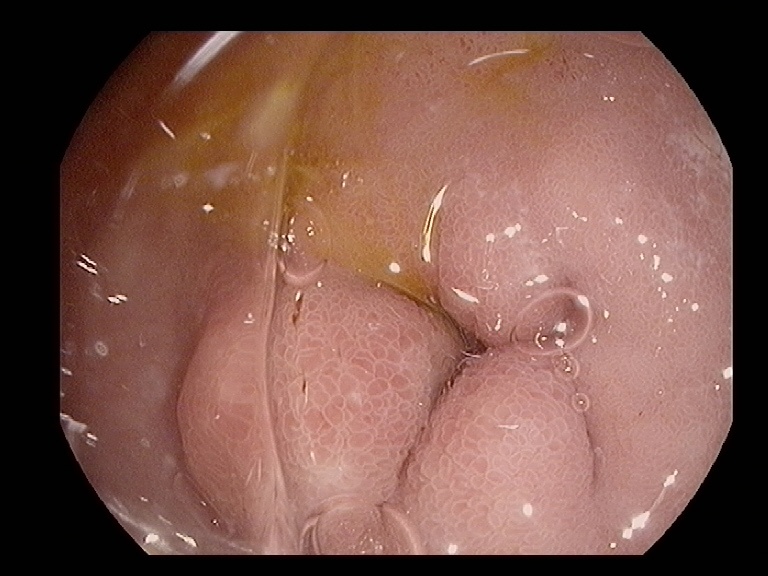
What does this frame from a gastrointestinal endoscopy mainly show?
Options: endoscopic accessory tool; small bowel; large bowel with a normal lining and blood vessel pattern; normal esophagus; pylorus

pylorus